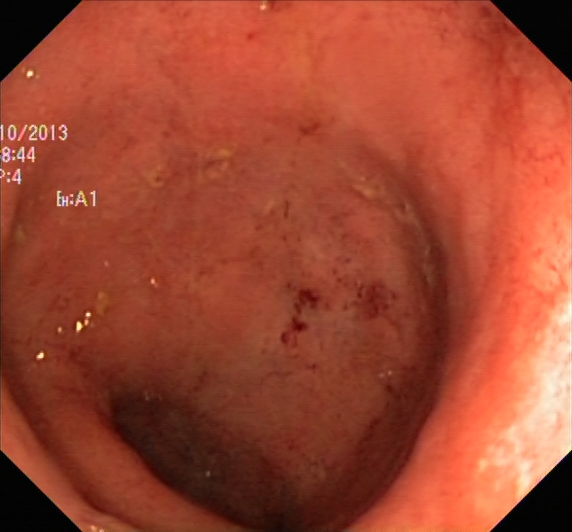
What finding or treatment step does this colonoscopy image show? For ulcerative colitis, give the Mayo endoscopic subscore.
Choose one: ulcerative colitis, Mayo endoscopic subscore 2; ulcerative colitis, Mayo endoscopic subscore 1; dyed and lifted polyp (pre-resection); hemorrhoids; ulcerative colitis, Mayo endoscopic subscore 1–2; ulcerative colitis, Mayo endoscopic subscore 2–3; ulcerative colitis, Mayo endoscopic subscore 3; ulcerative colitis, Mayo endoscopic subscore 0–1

ulcerative colitis, Mayo endoscopic subscore 2